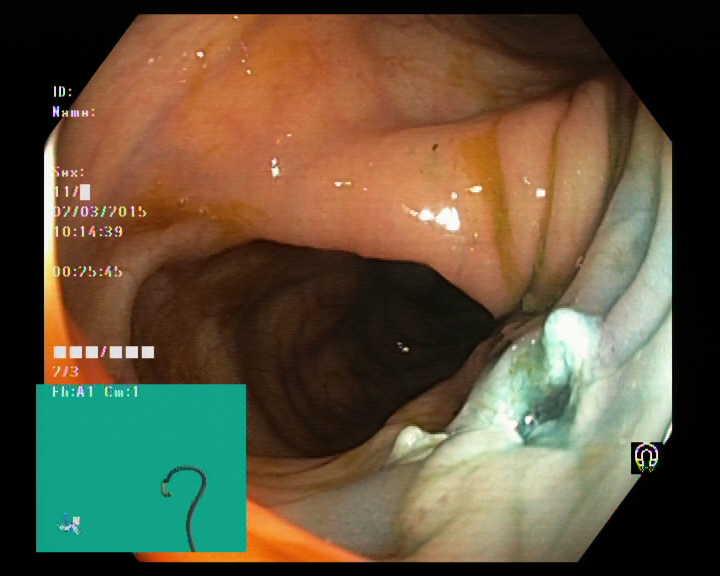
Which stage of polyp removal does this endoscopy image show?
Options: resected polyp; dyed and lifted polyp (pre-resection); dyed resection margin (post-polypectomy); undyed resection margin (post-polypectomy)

dyed resection margin (post-polypectomy)